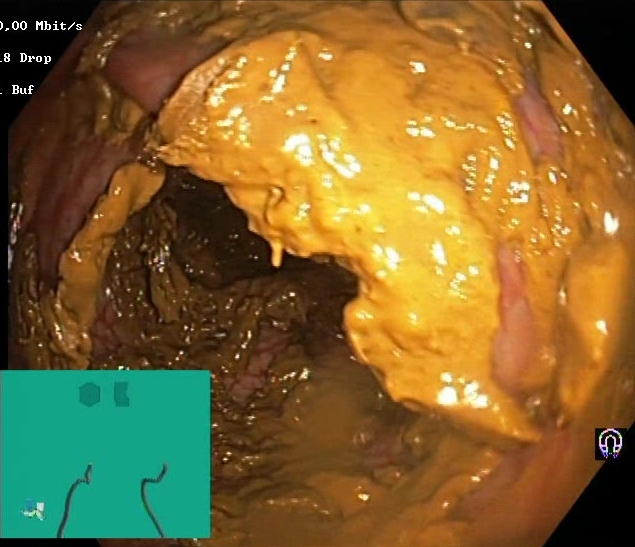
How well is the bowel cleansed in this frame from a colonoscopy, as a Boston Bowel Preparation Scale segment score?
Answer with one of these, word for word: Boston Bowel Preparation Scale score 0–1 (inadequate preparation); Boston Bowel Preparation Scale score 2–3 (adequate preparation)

Boston Bowel Preparation Scale score 0–1 (inadequate preparation)